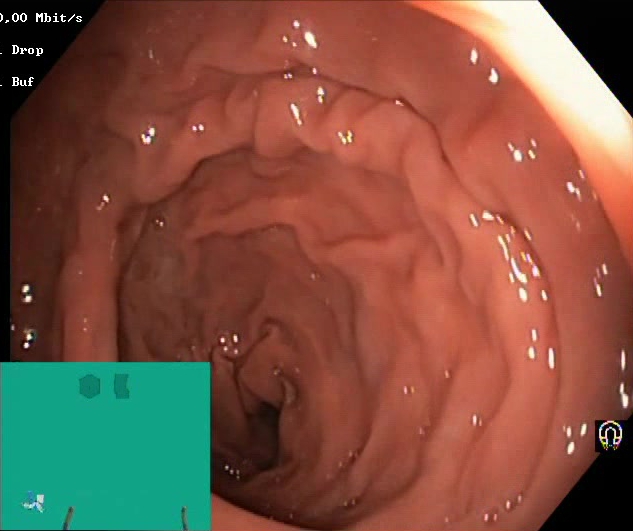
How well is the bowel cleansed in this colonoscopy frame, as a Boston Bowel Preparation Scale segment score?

Boston Bowel Preparation Scale score 2–3 (adequate preparation)